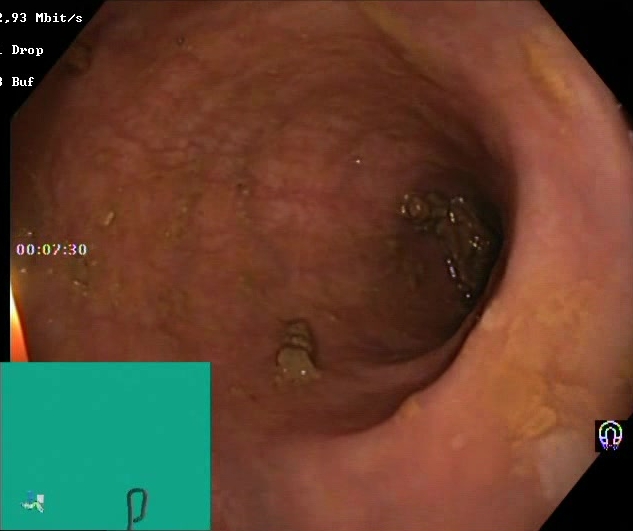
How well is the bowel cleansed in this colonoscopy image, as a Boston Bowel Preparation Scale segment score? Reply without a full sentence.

Boston Bowel Preparation Scale score 2–3 (adequate preparation)